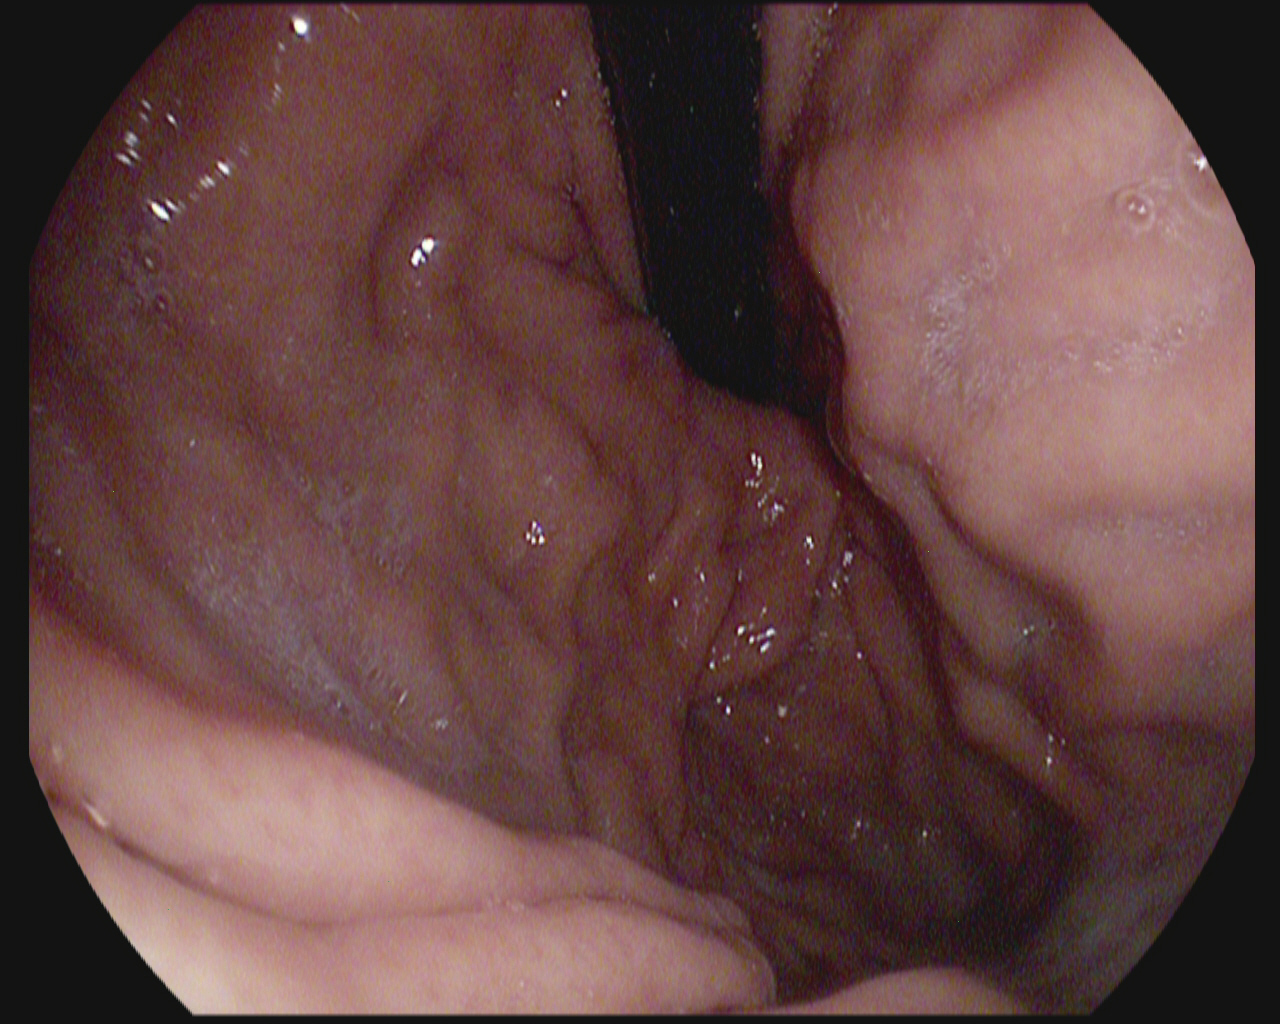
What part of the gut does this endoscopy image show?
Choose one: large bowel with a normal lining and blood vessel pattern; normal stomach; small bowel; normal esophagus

normal stomach